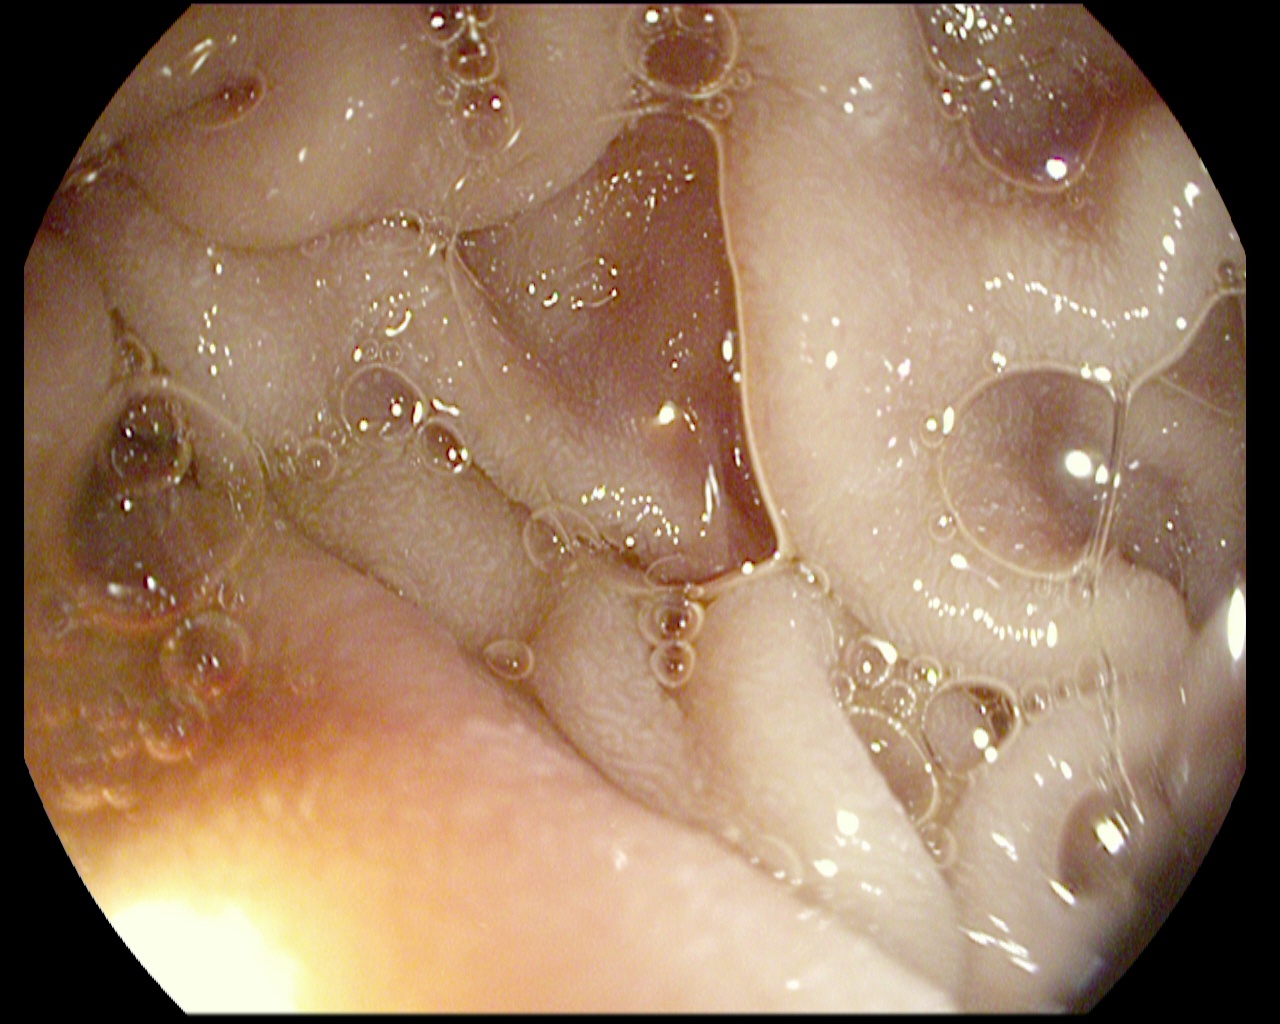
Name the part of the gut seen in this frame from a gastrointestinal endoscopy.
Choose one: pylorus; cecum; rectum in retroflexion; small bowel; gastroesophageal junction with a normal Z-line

small bowel